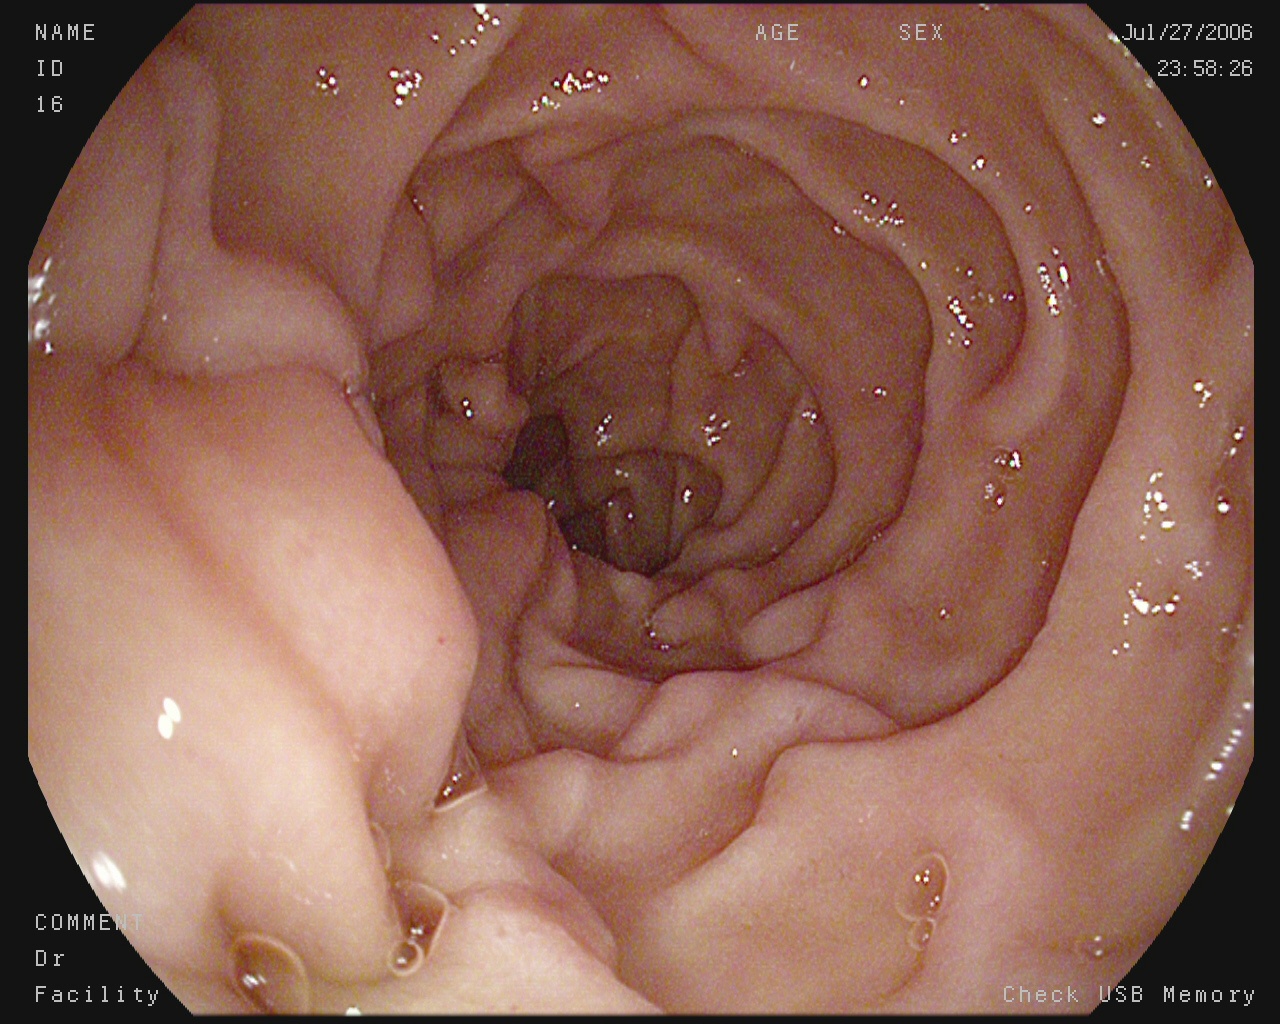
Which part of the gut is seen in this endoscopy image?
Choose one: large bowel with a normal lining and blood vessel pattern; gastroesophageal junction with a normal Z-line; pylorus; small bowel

small bowel